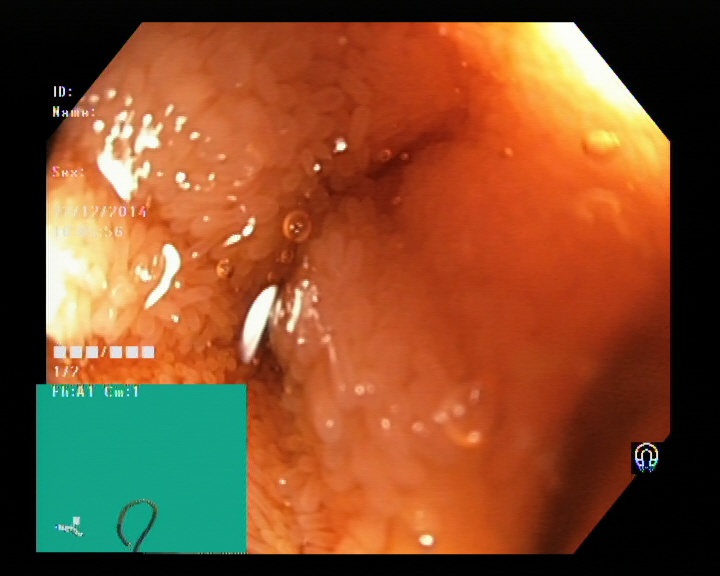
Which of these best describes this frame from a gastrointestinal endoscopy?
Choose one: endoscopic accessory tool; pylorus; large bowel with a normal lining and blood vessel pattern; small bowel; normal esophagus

small bowel